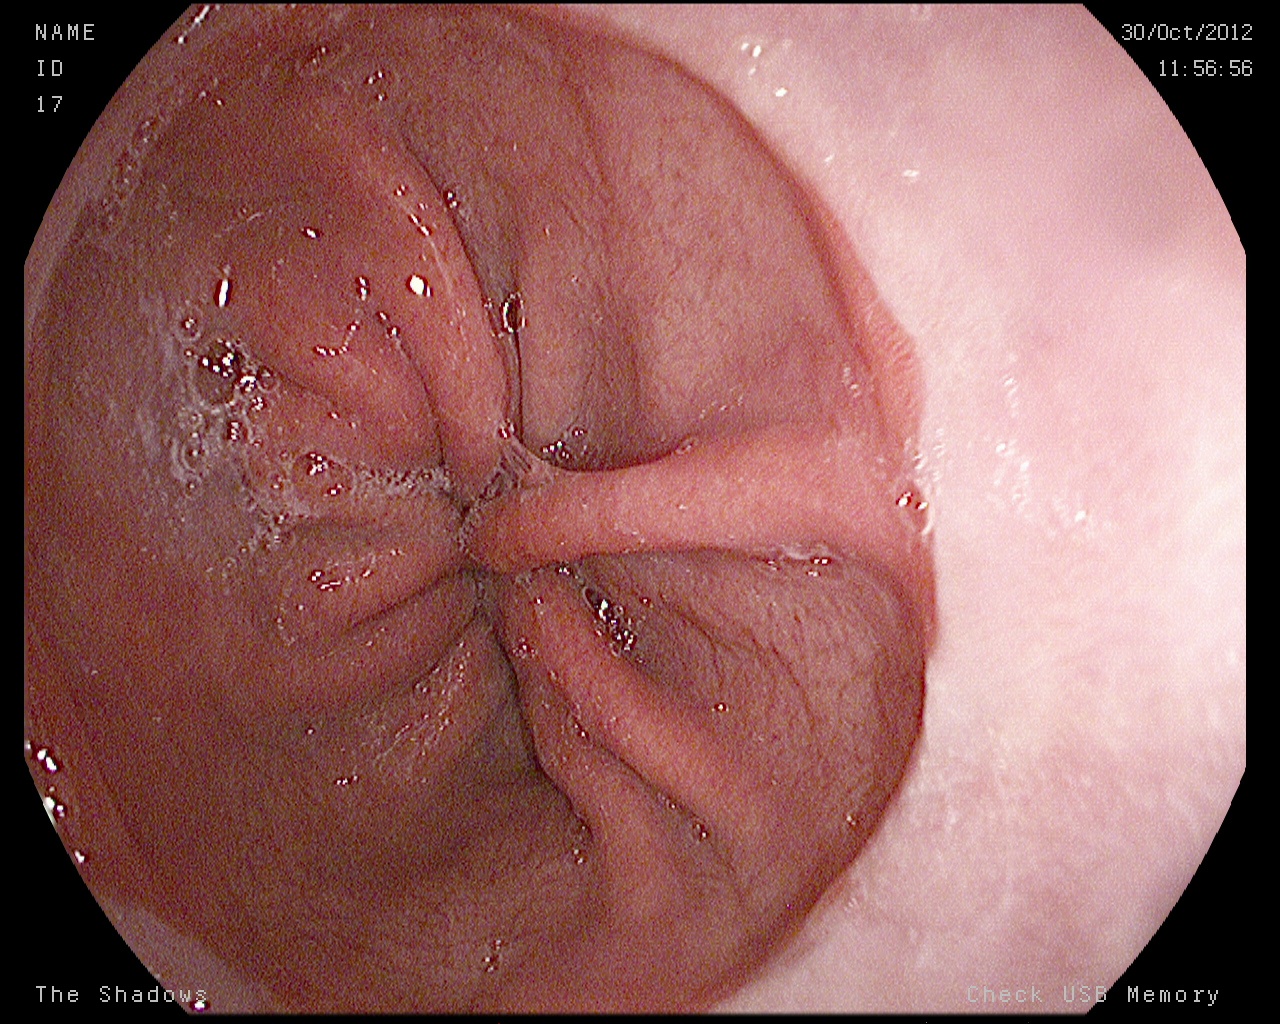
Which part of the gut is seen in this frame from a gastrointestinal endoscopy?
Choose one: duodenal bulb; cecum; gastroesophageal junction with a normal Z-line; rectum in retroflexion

gastroesophageal junction with a normal Z-line